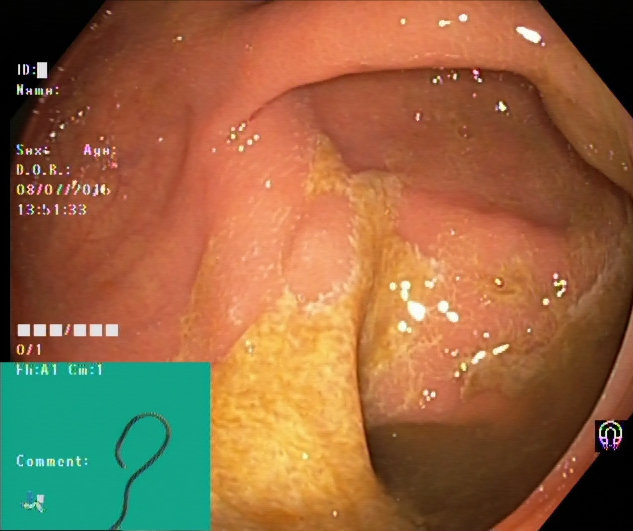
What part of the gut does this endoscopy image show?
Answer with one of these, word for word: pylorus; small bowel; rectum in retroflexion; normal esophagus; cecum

cecum